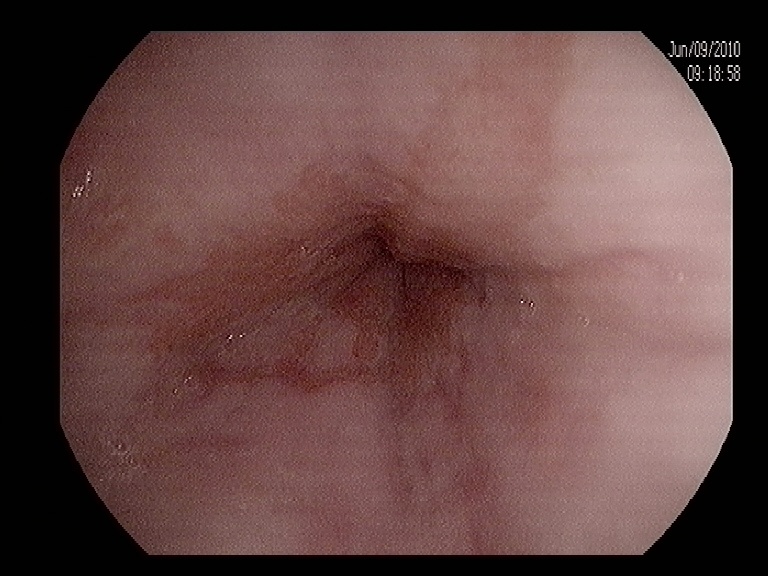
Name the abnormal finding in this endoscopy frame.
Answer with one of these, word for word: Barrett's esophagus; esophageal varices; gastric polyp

Barrett's esophagus